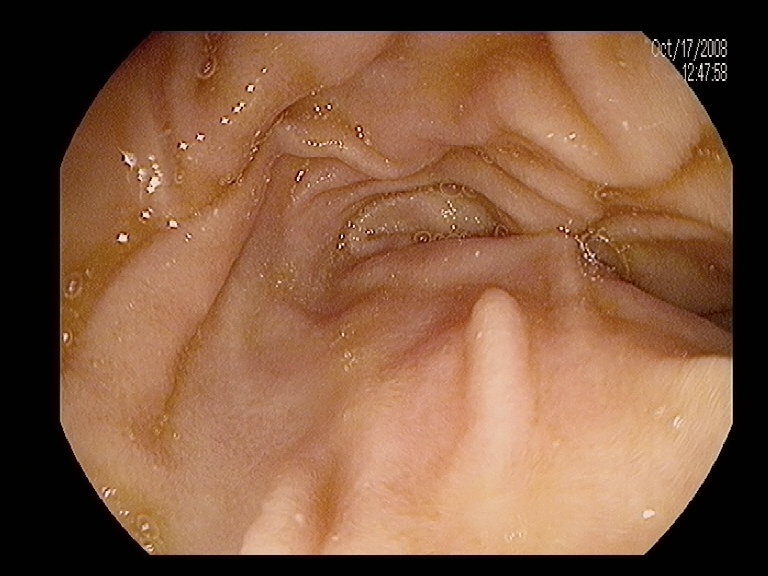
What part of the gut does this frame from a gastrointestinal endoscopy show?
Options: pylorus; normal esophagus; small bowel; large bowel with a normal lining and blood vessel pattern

small bowel